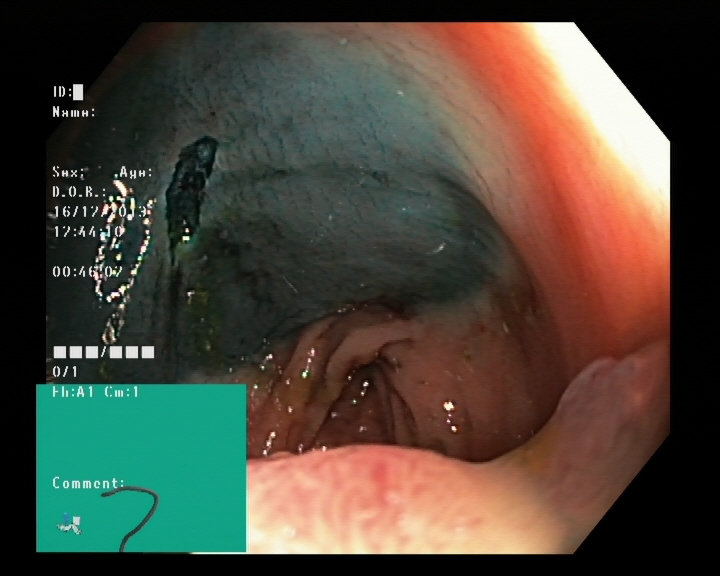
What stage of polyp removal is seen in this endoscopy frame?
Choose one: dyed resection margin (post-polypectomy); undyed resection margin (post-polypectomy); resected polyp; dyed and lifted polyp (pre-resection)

dyed resection margin (post-polypectomy)